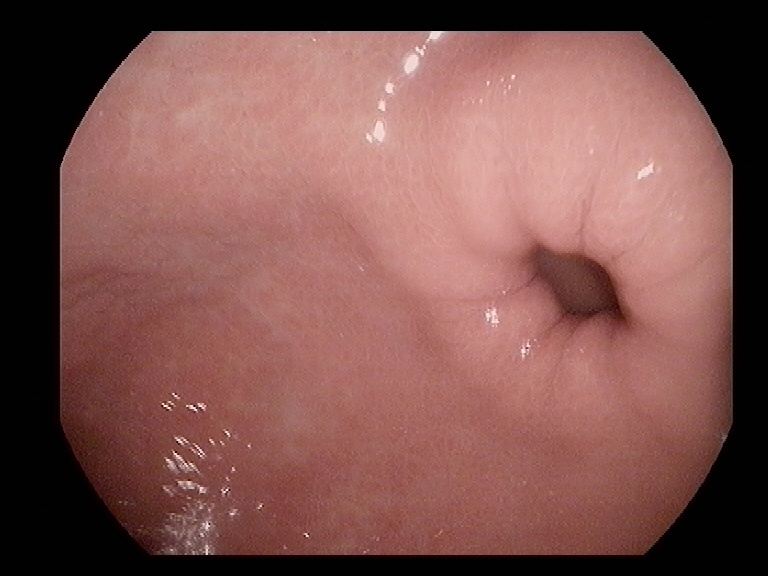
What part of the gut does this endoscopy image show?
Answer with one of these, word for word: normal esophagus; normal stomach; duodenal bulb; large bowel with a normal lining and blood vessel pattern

normal stomach